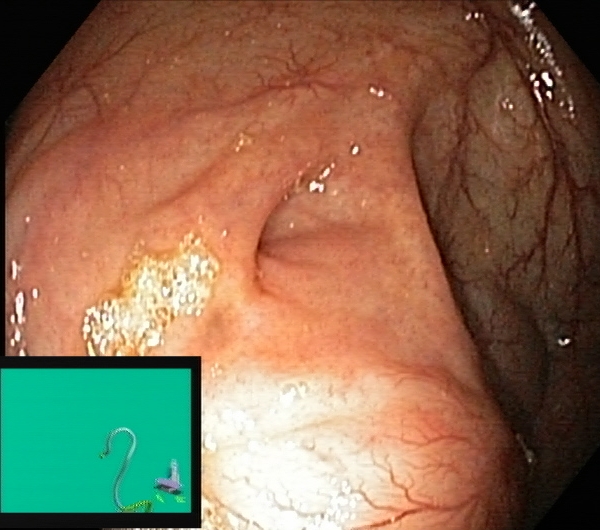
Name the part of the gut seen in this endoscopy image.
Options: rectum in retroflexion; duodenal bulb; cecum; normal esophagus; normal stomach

cecum